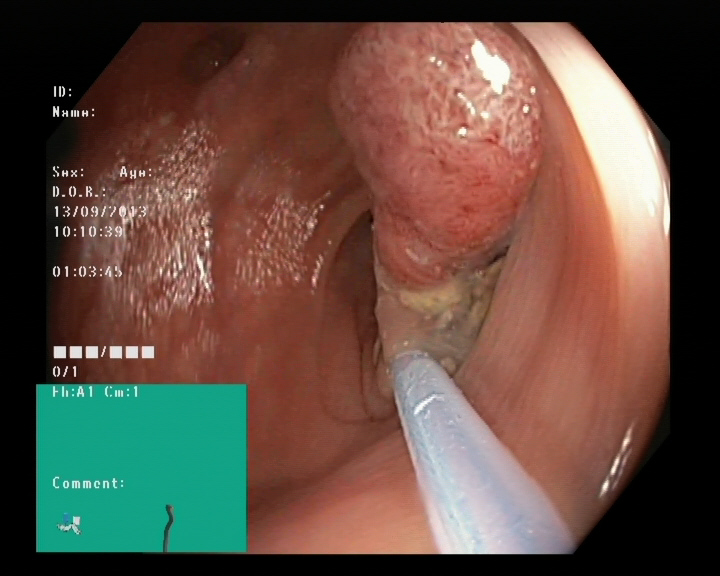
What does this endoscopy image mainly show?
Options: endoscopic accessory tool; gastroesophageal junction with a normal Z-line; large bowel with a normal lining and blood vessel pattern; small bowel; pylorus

endoscopic accessory tool